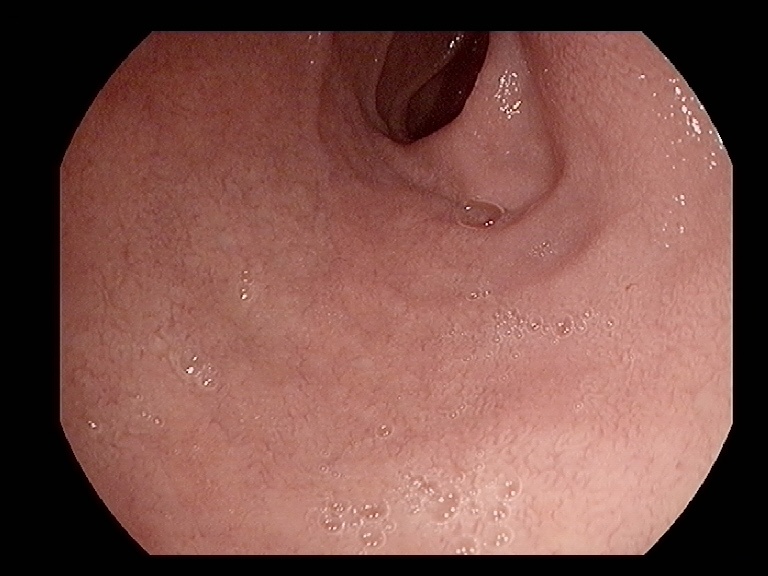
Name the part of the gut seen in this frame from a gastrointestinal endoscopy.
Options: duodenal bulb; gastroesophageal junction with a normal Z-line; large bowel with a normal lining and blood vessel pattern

duodenal bulb